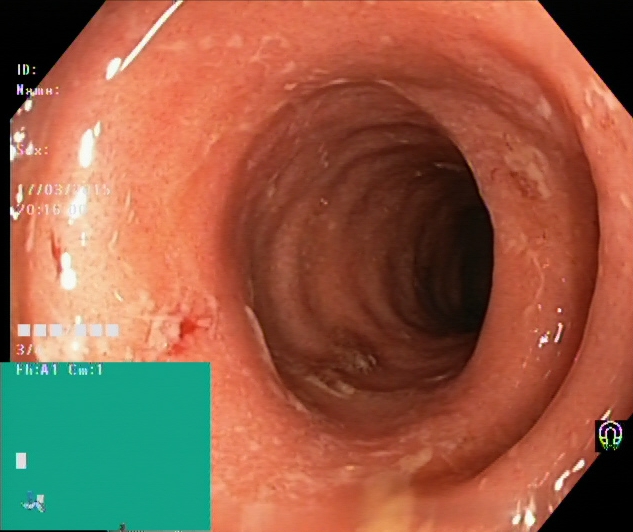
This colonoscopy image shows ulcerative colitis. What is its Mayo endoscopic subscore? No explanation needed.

ulcerative colitis, Mayo endoscopic subscore 2